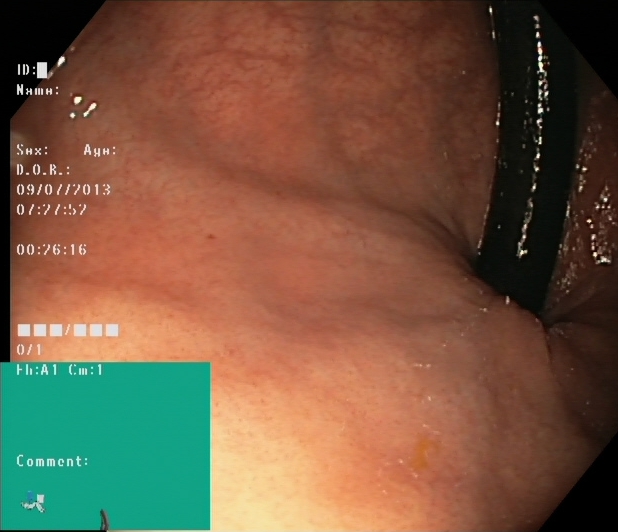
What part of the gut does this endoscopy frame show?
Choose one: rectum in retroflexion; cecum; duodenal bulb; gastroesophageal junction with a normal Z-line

rectum in retroflexion